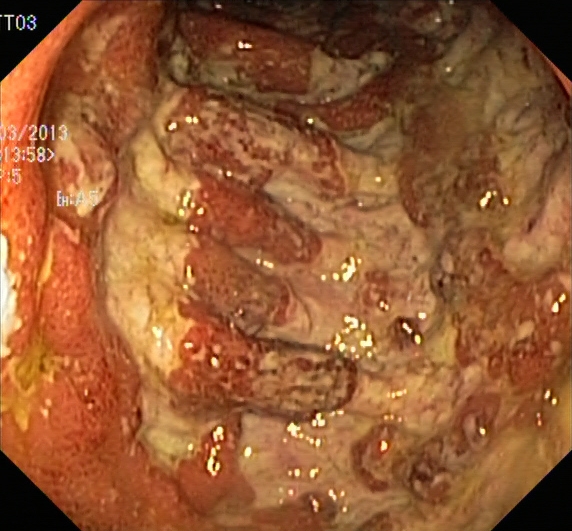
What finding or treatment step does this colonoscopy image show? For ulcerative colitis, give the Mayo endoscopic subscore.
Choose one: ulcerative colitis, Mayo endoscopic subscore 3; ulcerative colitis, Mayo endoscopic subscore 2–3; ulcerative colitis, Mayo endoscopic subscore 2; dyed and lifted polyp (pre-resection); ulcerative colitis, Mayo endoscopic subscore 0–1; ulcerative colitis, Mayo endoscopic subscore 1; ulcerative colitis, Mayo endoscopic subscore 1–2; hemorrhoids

ulcerative colitis, Mayo endoscopic subscore 3